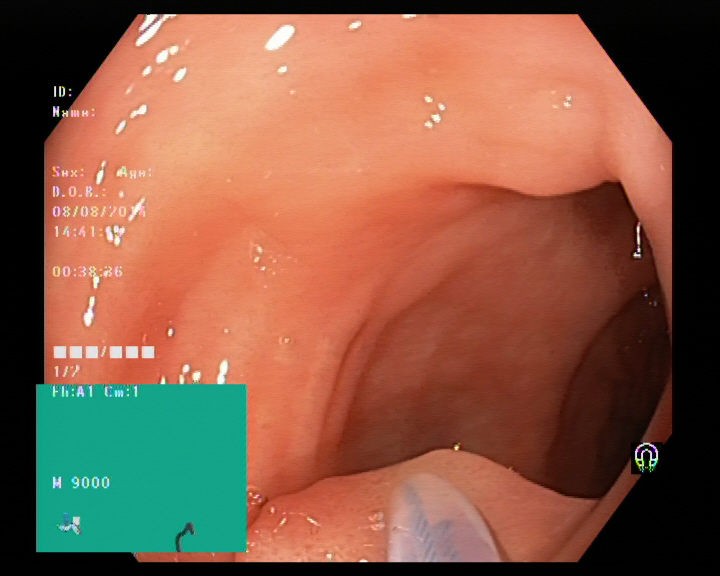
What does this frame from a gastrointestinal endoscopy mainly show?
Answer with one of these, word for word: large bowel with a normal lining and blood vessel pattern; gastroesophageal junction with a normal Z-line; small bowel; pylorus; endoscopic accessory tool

endoscopic accessory tool